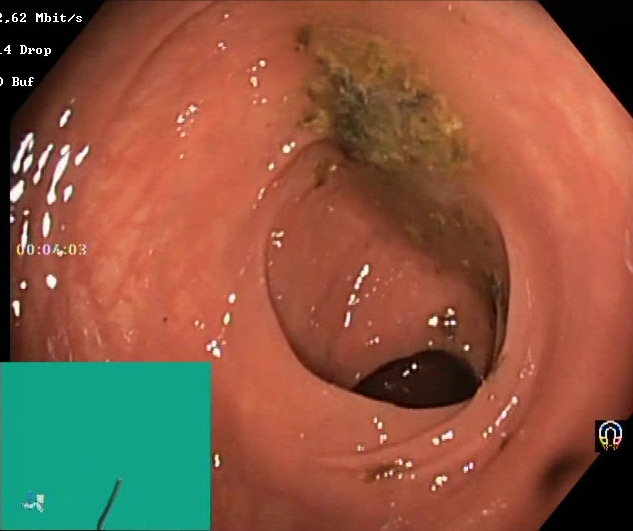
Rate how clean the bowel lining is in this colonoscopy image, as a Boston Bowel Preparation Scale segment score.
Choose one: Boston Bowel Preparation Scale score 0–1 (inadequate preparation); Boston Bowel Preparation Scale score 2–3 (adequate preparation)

Boston Bowel Preparation Scale score 0–1 (inadequate preparation)